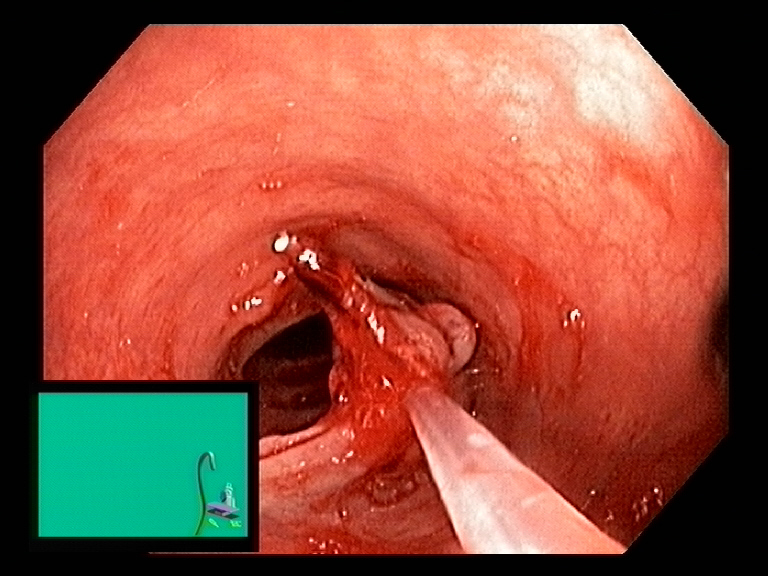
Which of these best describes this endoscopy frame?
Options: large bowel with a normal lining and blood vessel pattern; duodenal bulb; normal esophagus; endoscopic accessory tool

endoscopic accessory tool